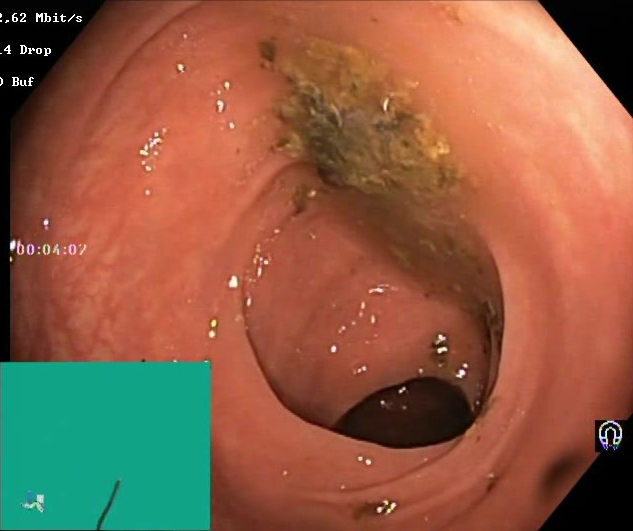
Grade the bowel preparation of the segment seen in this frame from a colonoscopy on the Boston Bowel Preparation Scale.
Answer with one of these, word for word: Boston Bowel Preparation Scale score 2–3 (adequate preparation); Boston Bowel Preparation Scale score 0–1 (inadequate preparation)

Boston Bowel Preparation Scale score 0–1 (inadequate preparation)